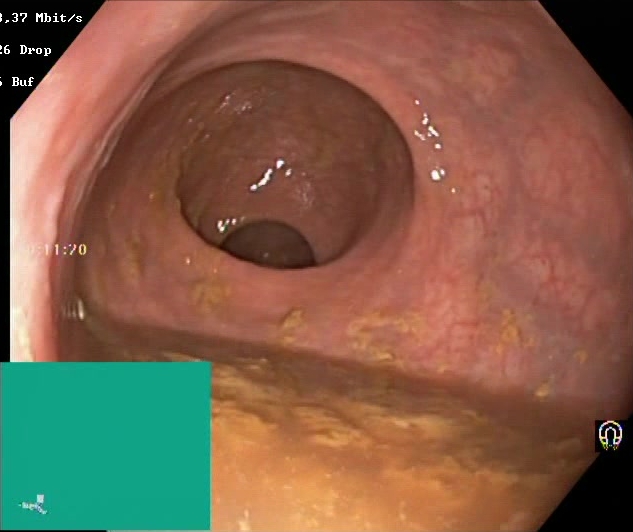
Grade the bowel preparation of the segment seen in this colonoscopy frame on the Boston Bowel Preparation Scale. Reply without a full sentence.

Boston Bowel Preparation Scale score 0–1 (inadequate preparation)